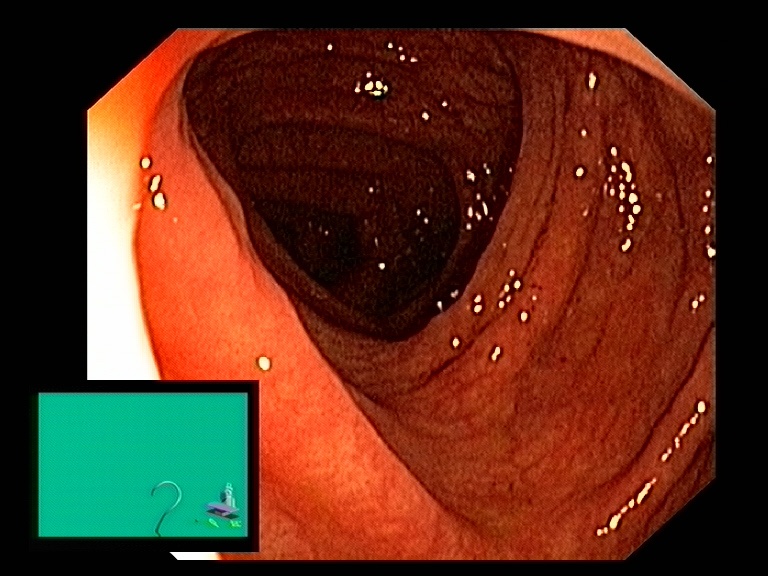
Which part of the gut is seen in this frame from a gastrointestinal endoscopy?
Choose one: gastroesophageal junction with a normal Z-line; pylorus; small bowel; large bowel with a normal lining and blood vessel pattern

large bowel with a normal lining and blood vessel pattern